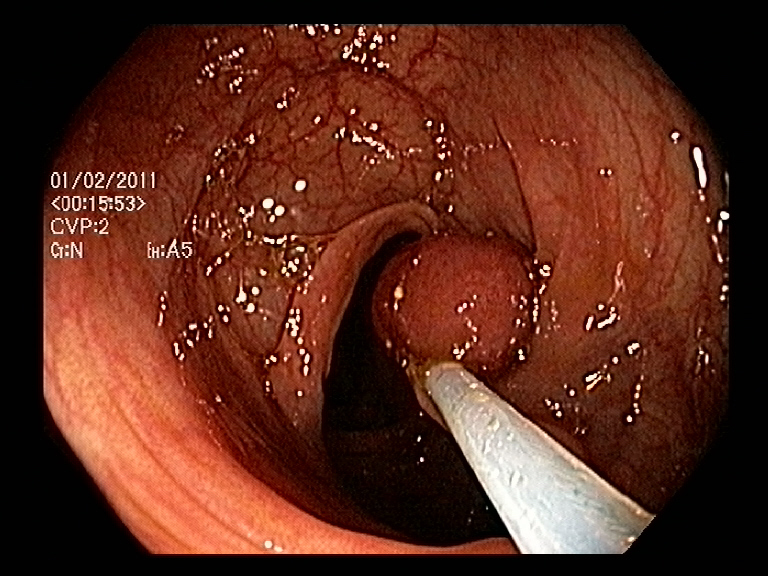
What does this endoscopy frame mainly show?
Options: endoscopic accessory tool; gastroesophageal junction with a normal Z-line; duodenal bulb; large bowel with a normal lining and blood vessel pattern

endoscopic accessory tool